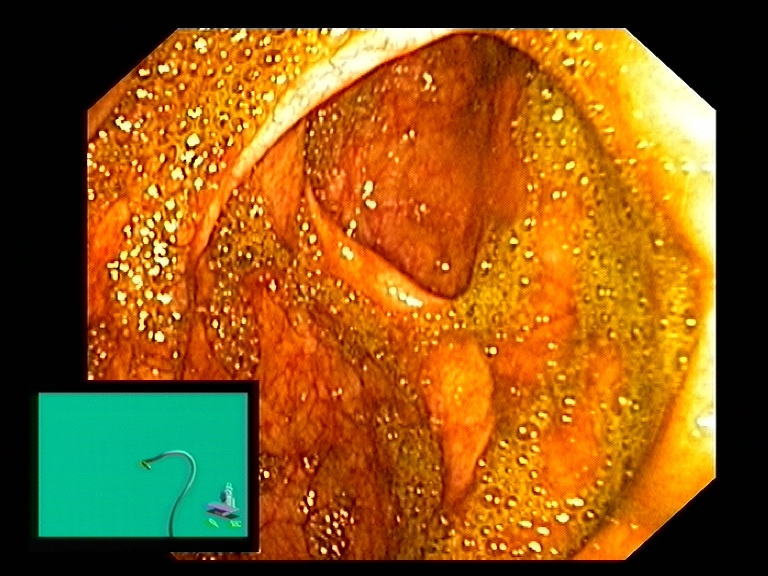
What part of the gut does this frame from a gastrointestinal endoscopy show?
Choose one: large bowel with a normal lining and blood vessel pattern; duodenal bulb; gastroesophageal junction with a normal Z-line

large bowel with a normal lining and blood vessel pattern